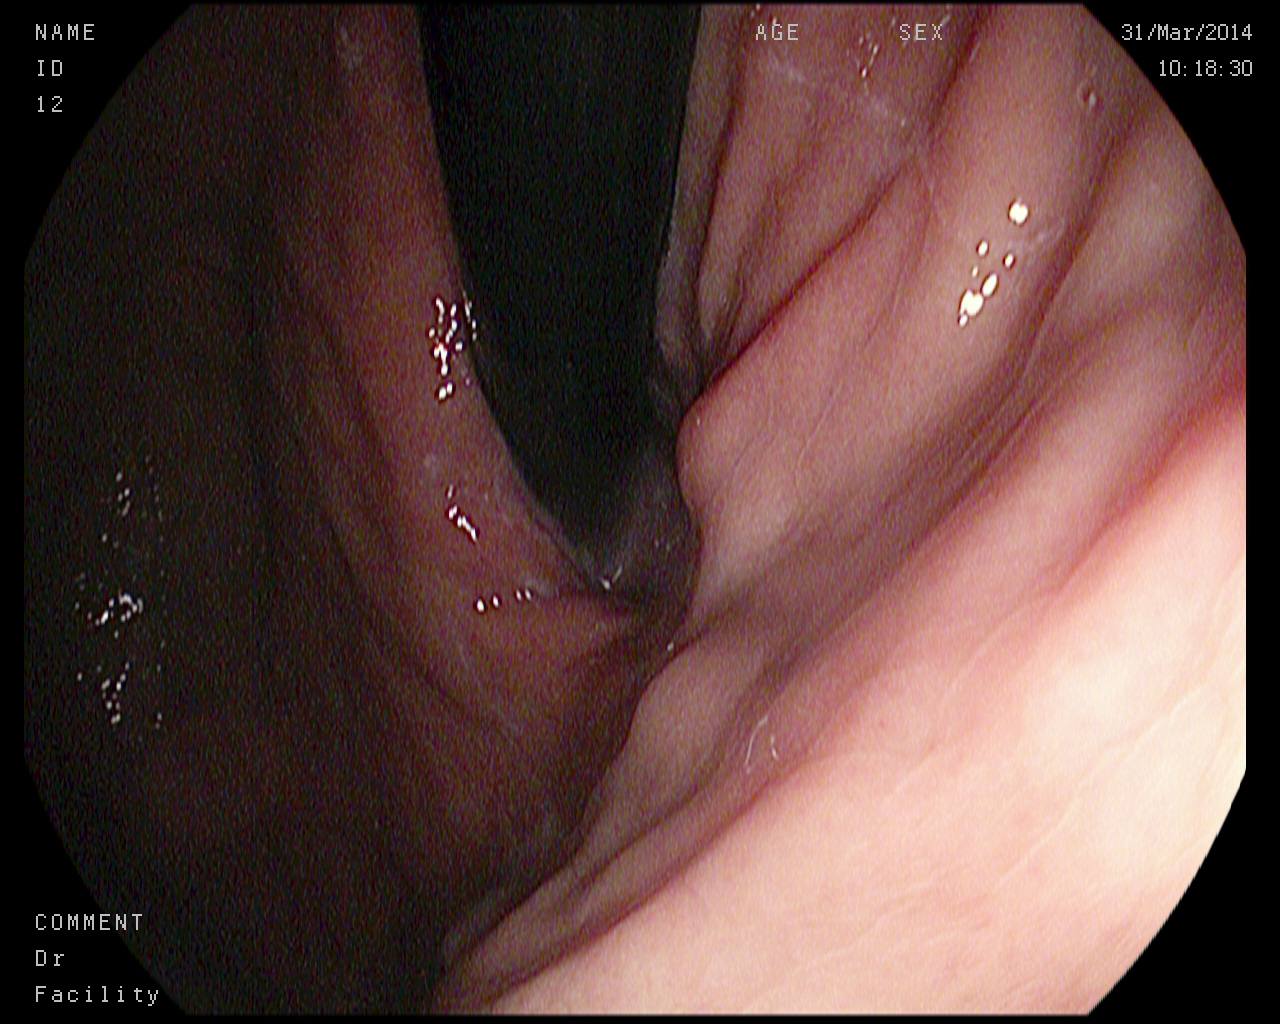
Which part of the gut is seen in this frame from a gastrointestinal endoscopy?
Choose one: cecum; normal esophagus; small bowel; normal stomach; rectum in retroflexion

normal stomach